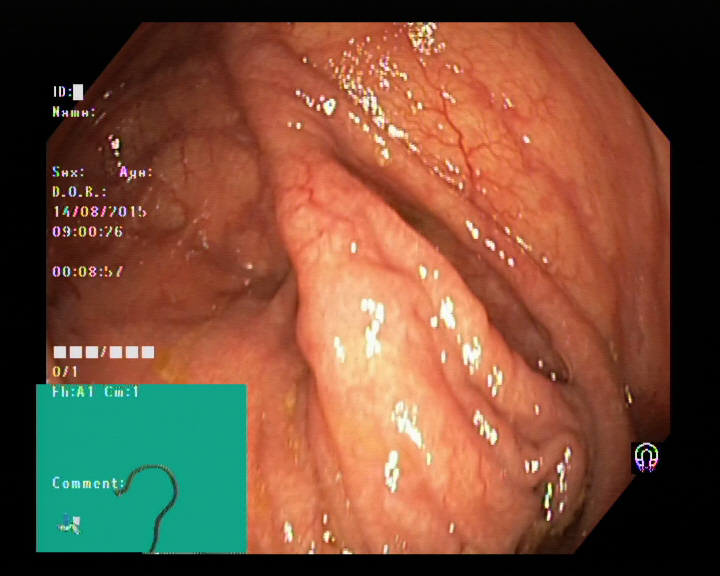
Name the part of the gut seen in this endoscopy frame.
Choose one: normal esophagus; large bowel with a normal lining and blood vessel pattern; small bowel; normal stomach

large bowel with a normal lining and blood vessel pattern